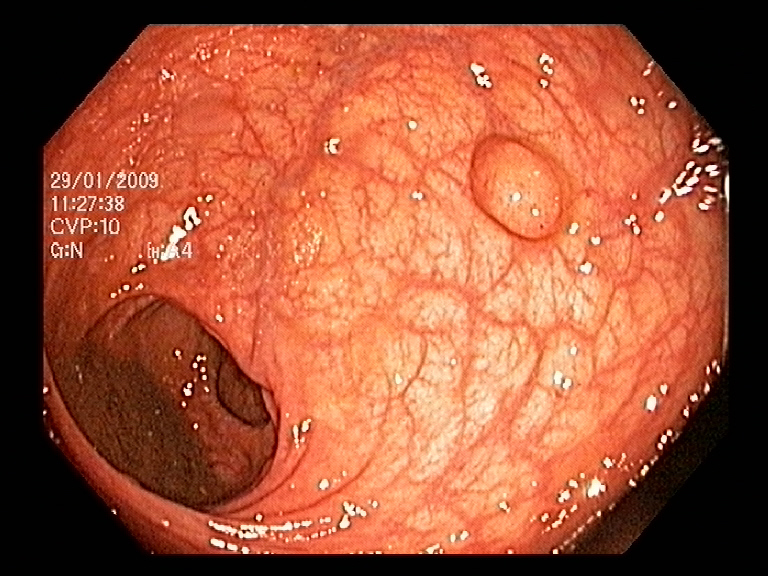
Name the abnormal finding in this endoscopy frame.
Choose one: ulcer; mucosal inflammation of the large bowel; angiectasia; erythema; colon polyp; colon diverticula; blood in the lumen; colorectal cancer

colon polyp